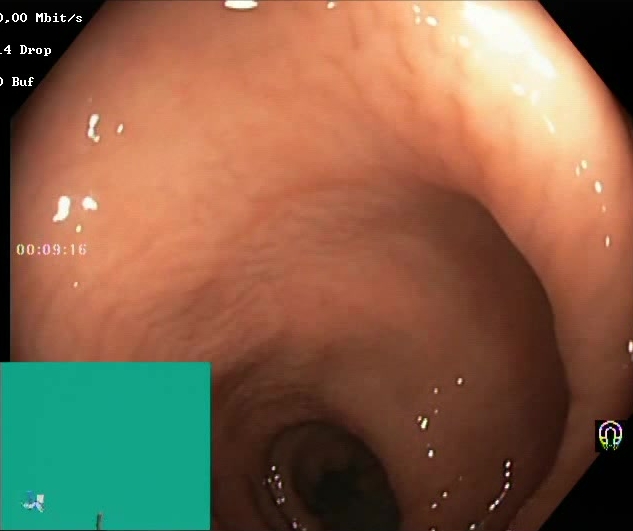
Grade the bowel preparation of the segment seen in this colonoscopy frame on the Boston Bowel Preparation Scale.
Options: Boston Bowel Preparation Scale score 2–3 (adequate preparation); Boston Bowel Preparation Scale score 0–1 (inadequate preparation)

Boston Bowel Preparation Scale score 2–3 (adequate preparation)